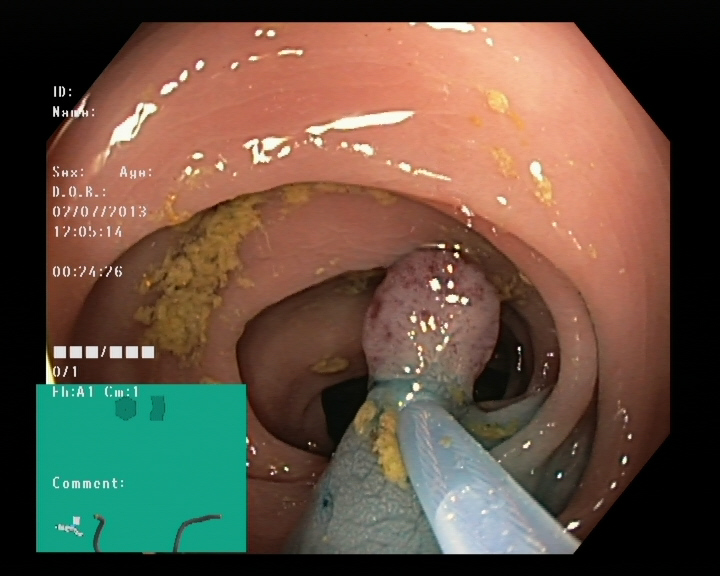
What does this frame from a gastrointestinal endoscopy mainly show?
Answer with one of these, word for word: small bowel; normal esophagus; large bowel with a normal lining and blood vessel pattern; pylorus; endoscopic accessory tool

endoscopic accessory tool